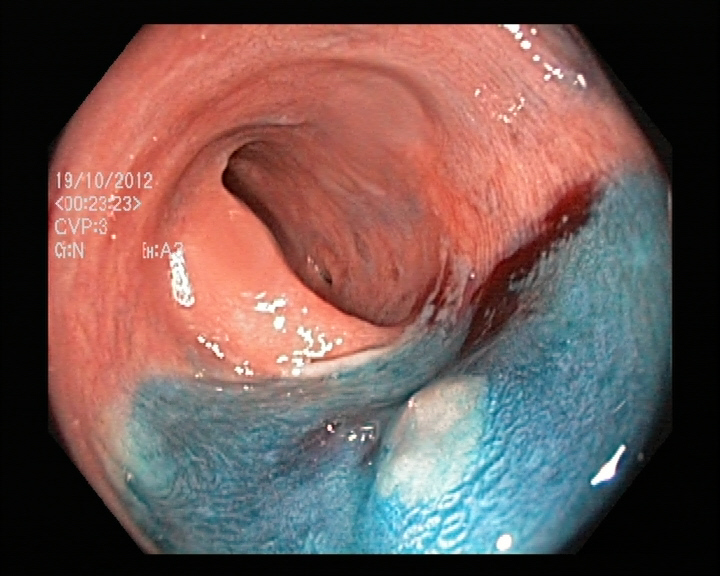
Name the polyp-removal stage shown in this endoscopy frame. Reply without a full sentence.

dyed and lifted polyp (pre-resection)